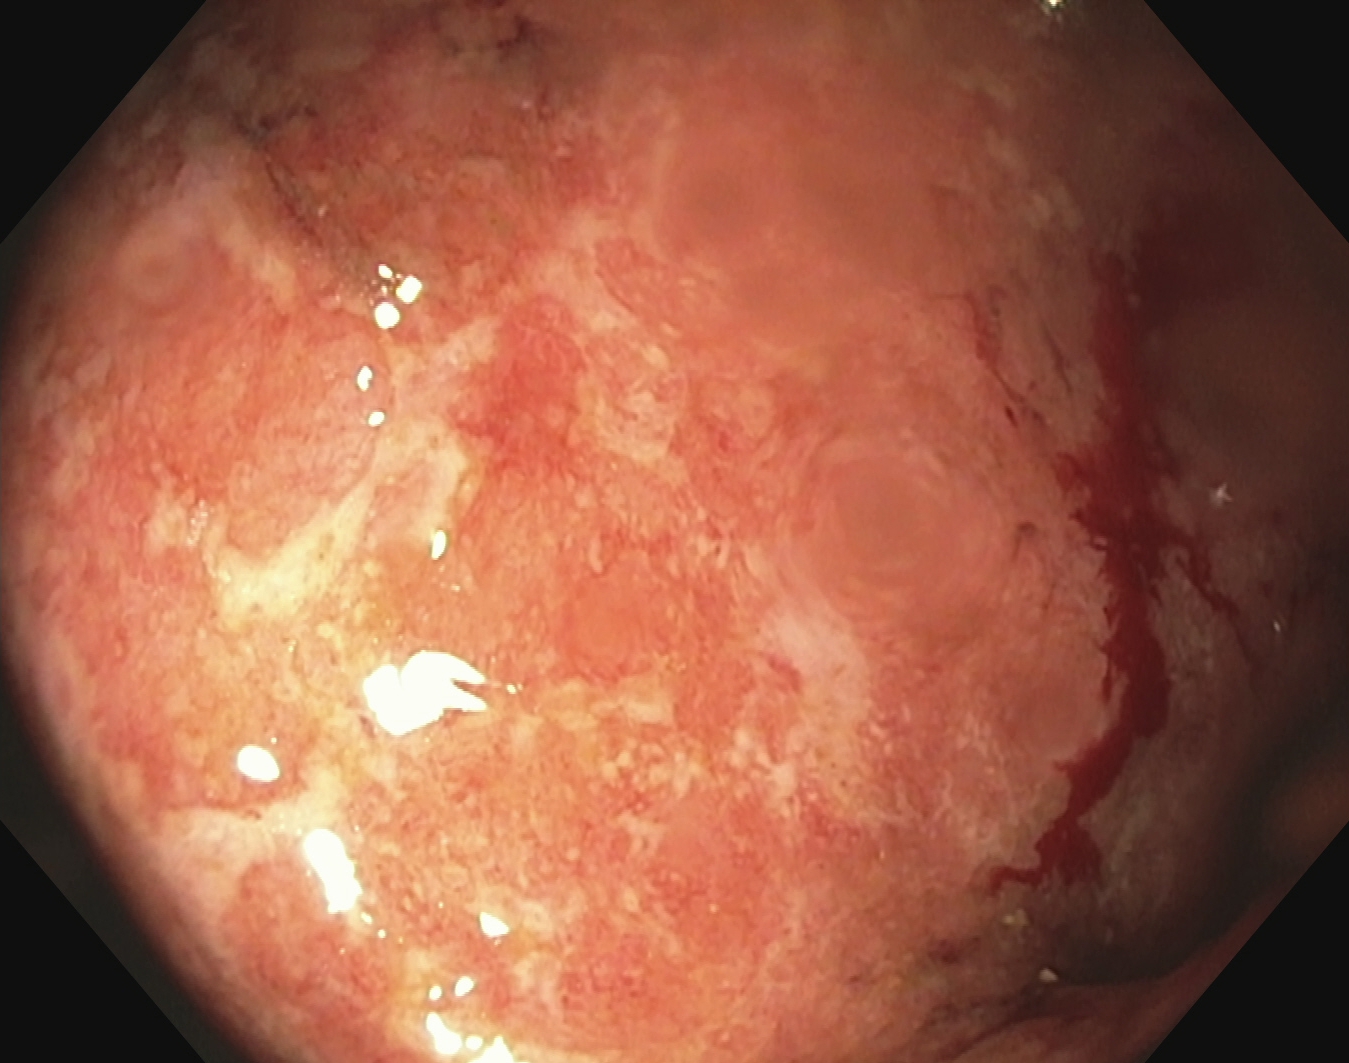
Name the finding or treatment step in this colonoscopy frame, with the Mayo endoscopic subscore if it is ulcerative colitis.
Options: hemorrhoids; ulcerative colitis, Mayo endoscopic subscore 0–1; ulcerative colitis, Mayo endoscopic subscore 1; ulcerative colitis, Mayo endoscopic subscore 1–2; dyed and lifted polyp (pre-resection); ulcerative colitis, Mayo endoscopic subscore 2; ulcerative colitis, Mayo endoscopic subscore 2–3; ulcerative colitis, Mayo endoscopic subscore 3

ulcerative colitis, Mayo endoscopic subscore 2